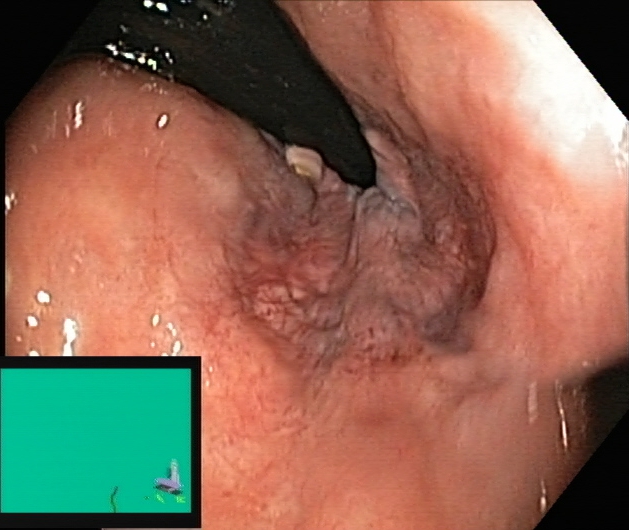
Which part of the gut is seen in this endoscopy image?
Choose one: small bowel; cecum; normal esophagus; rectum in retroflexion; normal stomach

rectum in retroflexion